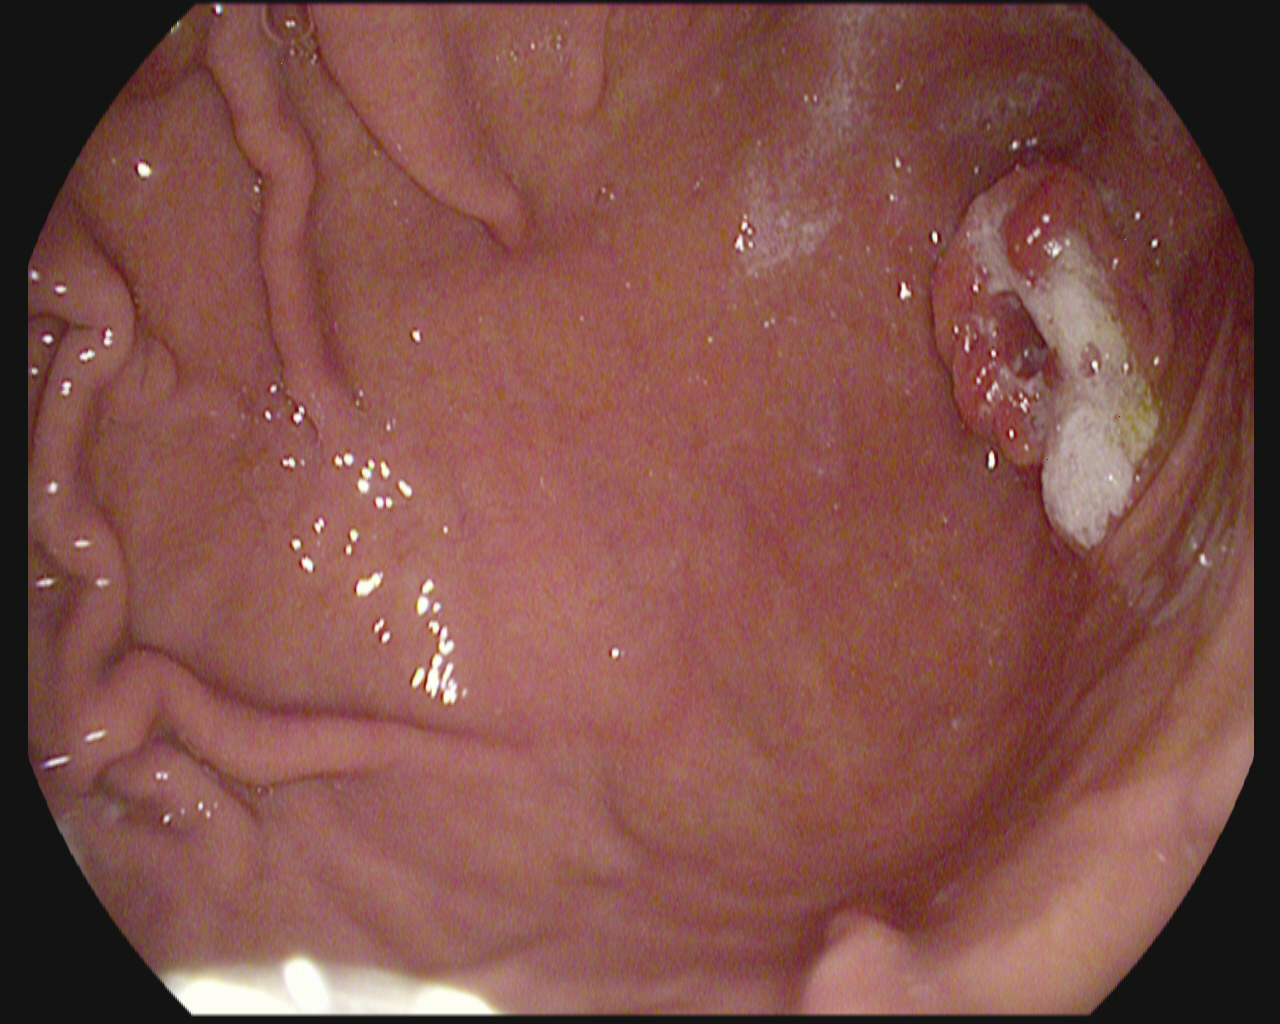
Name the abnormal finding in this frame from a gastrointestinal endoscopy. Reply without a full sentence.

gastric polyp